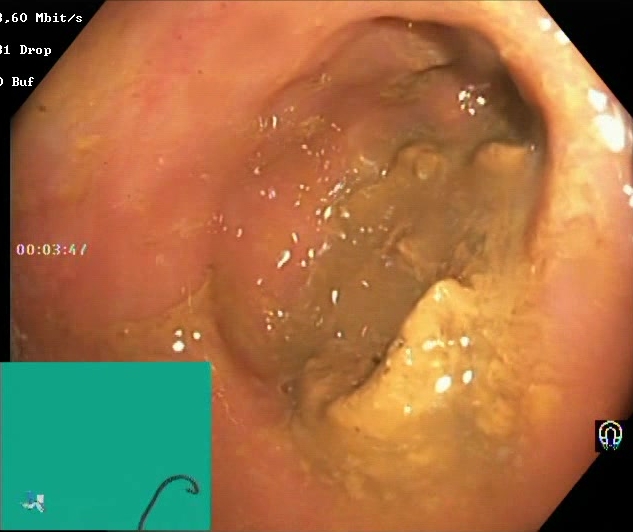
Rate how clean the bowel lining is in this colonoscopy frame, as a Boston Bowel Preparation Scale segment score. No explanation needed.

Boston Bowel Preparation Scale score 0–1 (inadequate preparation)